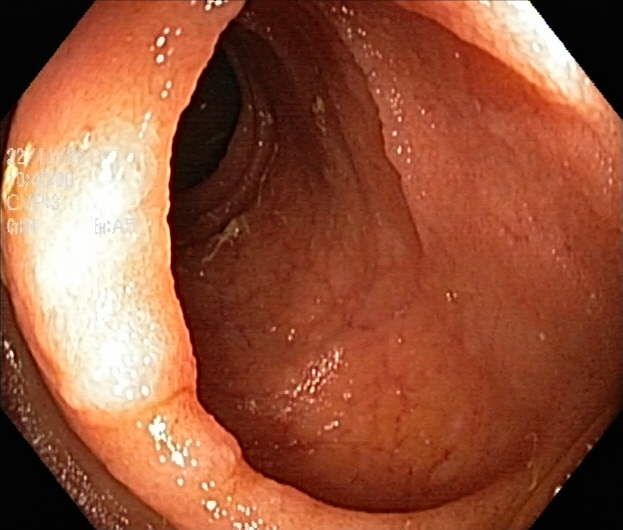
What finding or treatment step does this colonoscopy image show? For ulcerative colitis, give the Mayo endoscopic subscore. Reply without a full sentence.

ulcerative colitis, Mayo endoscopic subscore 1–2